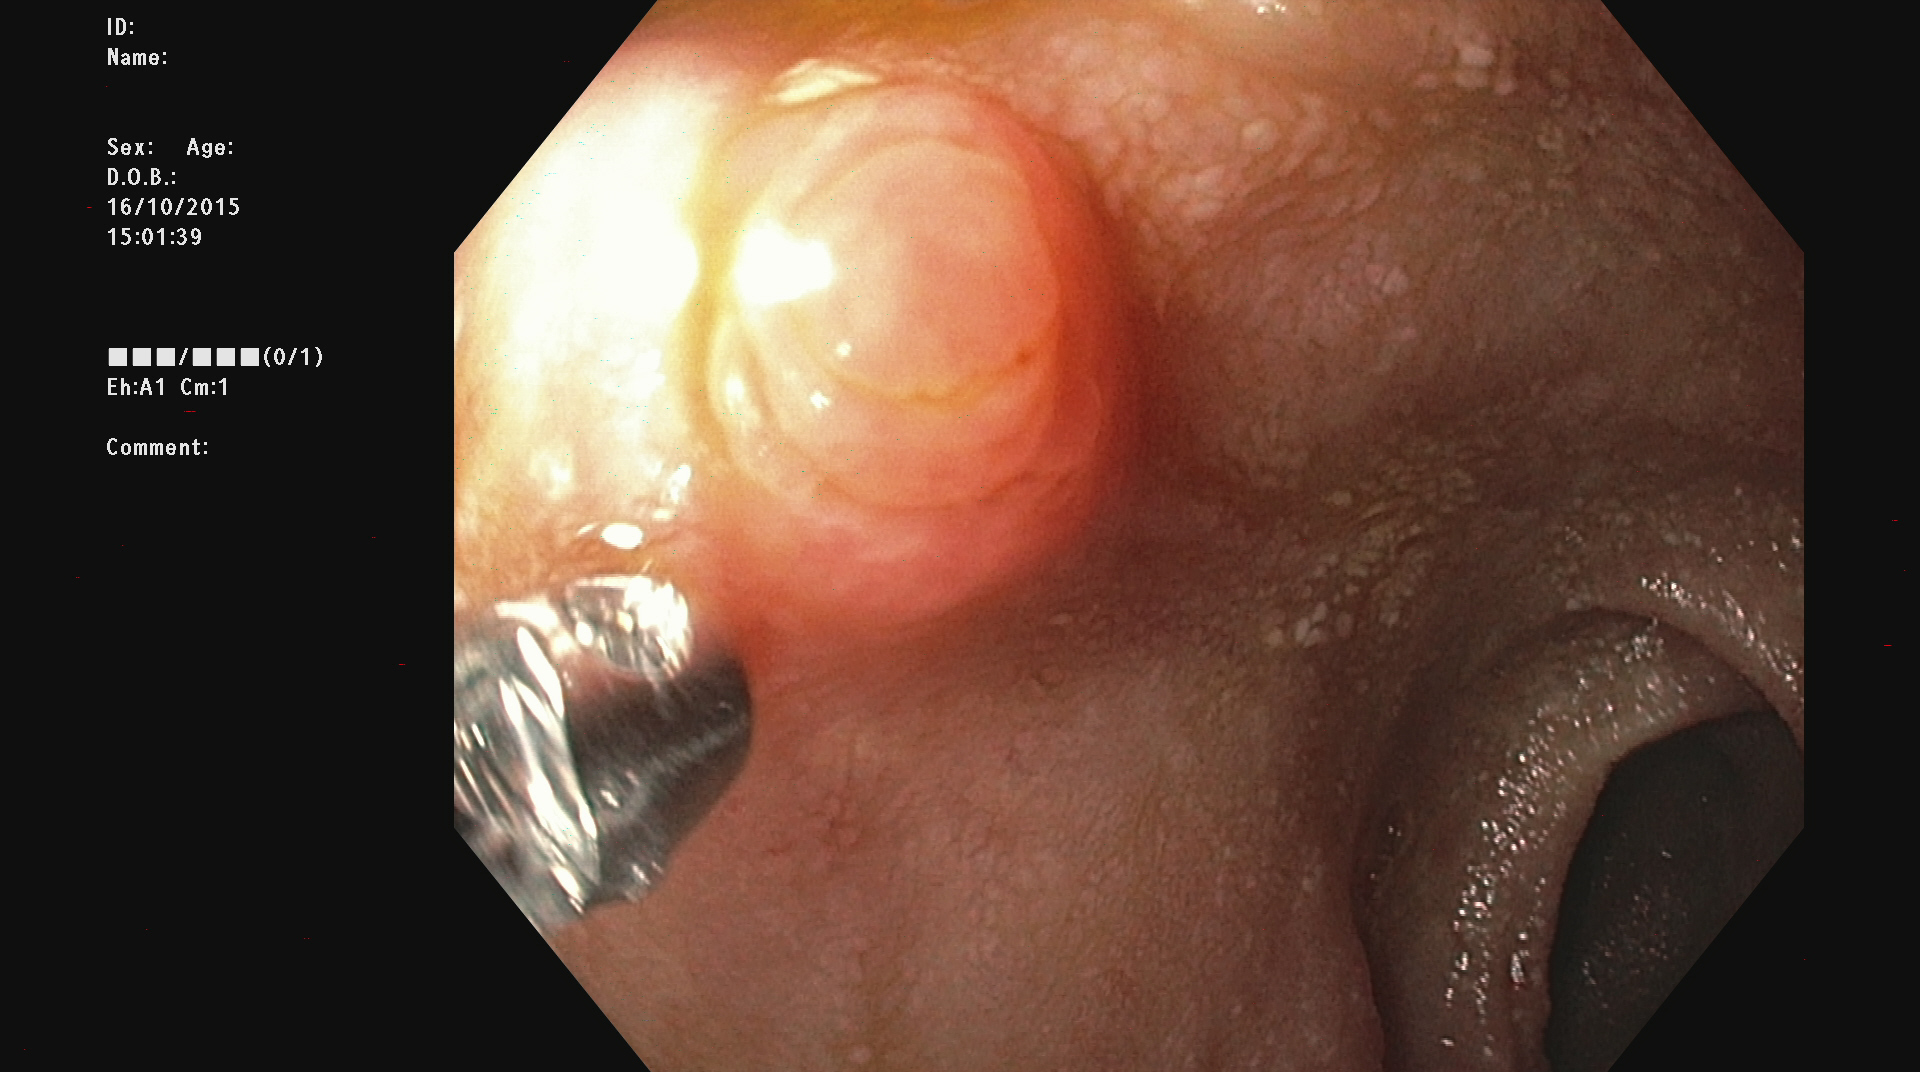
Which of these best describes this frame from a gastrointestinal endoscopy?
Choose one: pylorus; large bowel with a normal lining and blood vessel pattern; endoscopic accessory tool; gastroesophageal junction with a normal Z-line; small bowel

endoscopic accessory tool